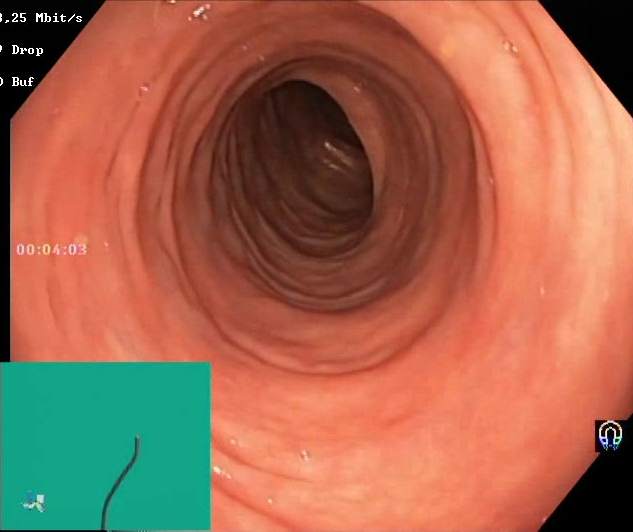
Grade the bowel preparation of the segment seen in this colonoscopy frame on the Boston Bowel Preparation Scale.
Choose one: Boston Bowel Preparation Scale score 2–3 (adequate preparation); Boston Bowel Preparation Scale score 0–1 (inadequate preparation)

Boston Bowel Preparation Scale score 2–3 (adequate preparation)